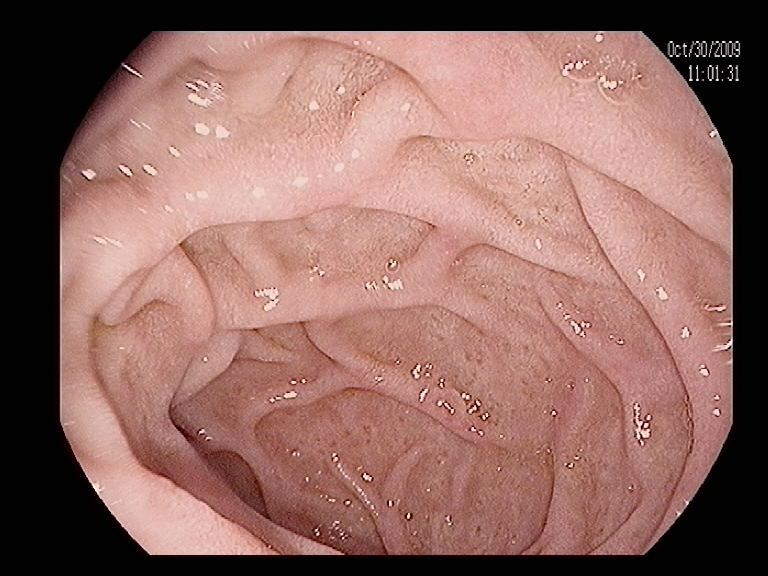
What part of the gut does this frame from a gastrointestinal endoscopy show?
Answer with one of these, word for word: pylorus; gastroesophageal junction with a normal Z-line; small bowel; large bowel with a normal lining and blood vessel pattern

small bowel